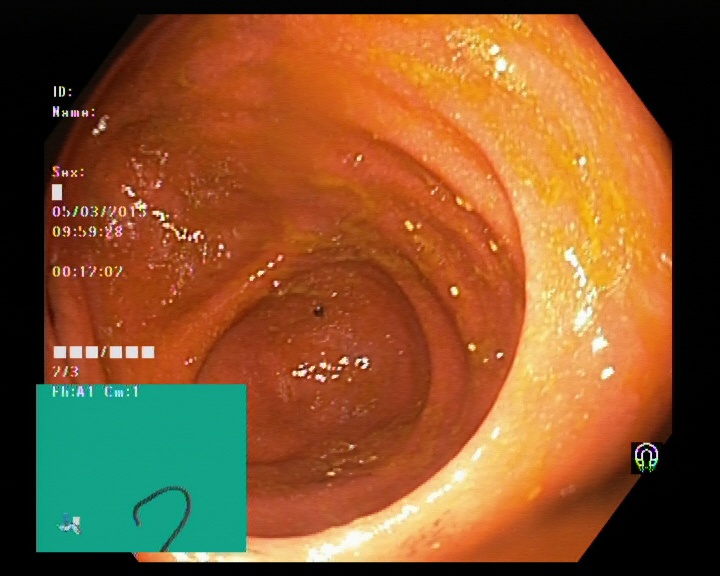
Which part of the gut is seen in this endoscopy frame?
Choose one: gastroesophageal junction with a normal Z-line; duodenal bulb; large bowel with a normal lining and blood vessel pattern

large bowel with a normal lining and blood vessel pattern